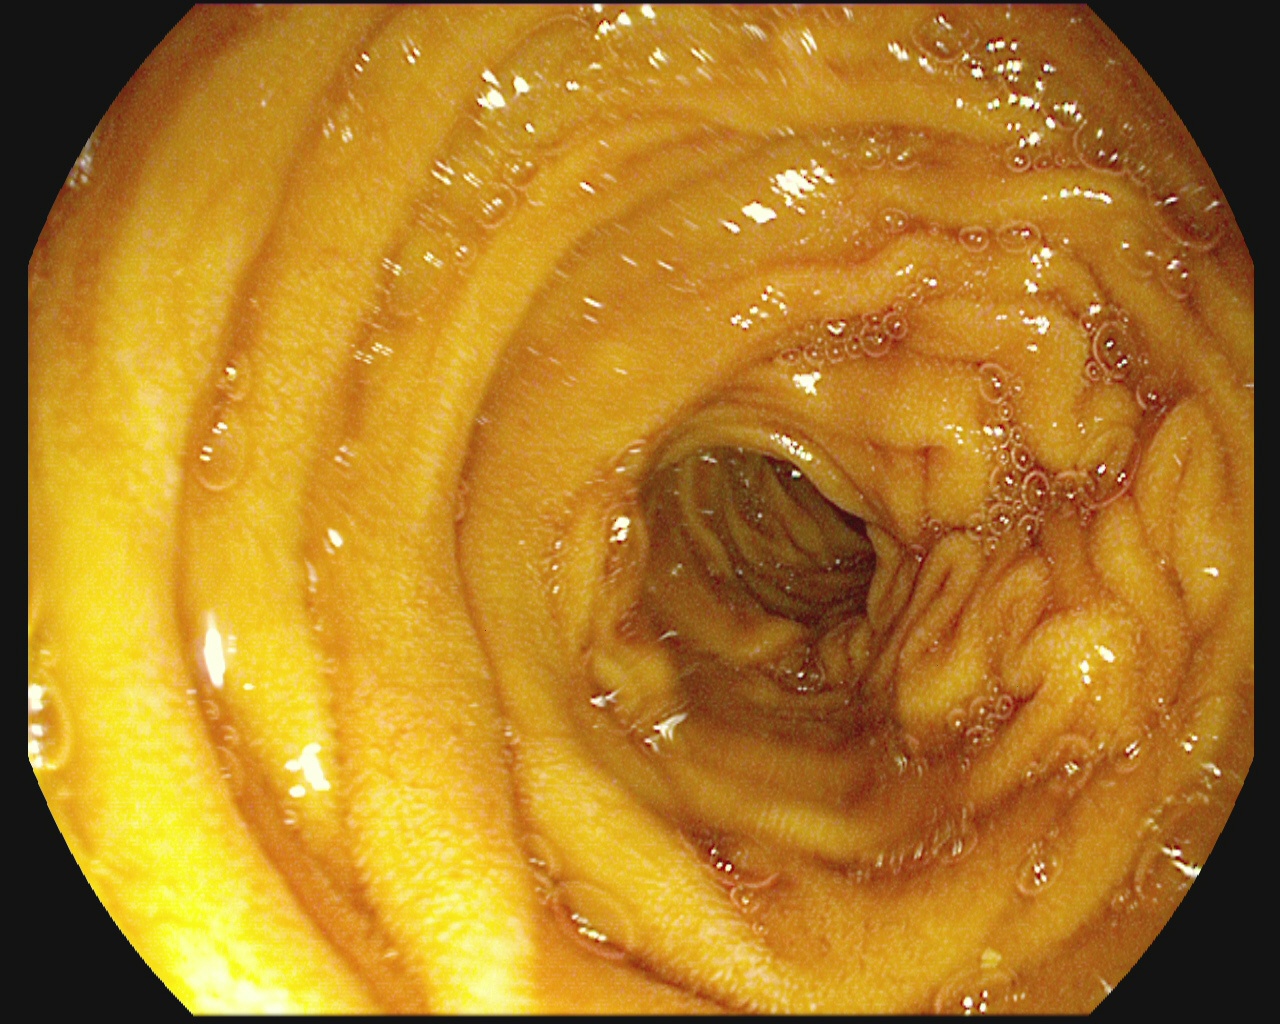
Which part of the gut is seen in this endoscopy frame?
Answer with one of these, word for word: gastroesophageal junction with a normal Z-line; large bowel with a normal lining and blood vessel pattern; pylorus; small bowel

small bowel